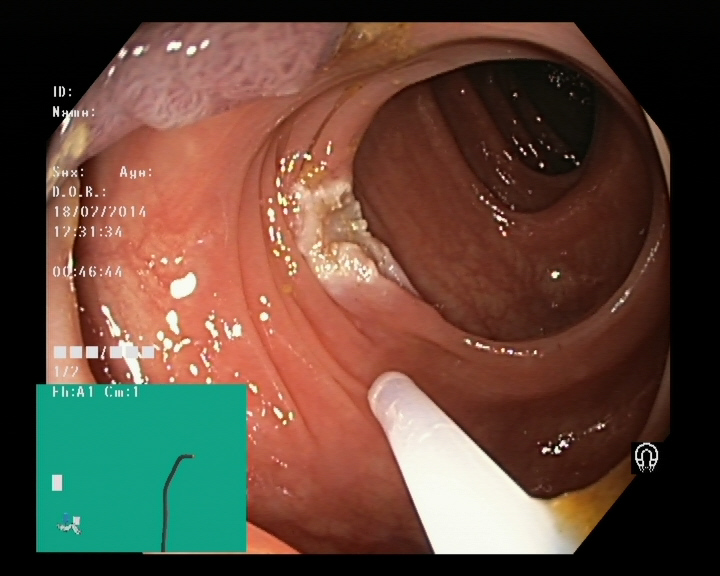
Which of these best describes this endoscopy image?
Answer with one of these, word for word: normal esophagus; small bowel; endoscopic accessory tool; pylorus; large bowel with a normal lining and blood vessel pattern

endoscopic accessory tool